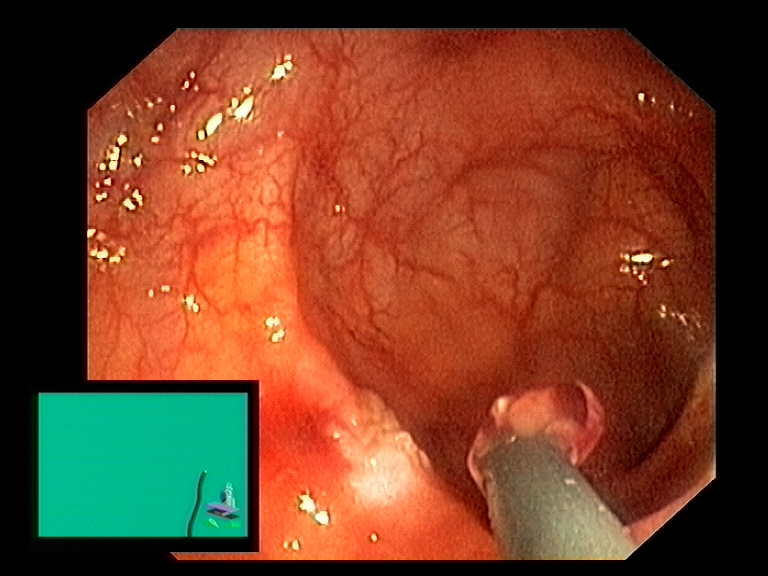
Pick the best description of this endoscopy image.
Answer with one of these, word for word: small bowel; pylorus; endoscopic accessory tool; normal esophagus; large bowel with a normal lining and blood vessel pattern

endoscopic accessory tool